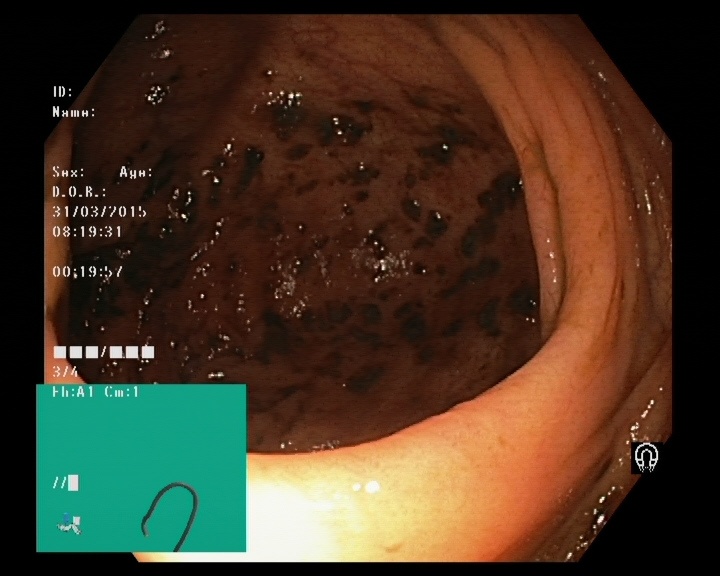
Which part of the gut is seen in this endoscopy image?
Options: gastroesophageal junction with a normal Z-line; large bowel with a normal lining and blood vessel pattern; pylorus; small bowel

large bowel with a normal lining and blood vessel pattern